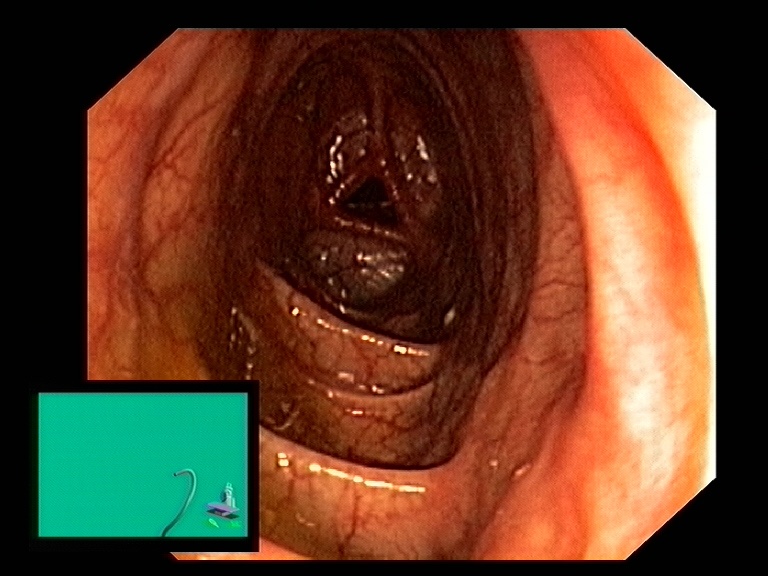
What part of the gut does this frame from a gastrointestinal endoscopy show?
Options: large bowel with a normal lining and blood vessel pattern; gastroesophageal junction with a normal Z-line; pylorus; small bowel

large bowel with a normal lining and blood vessel pattern